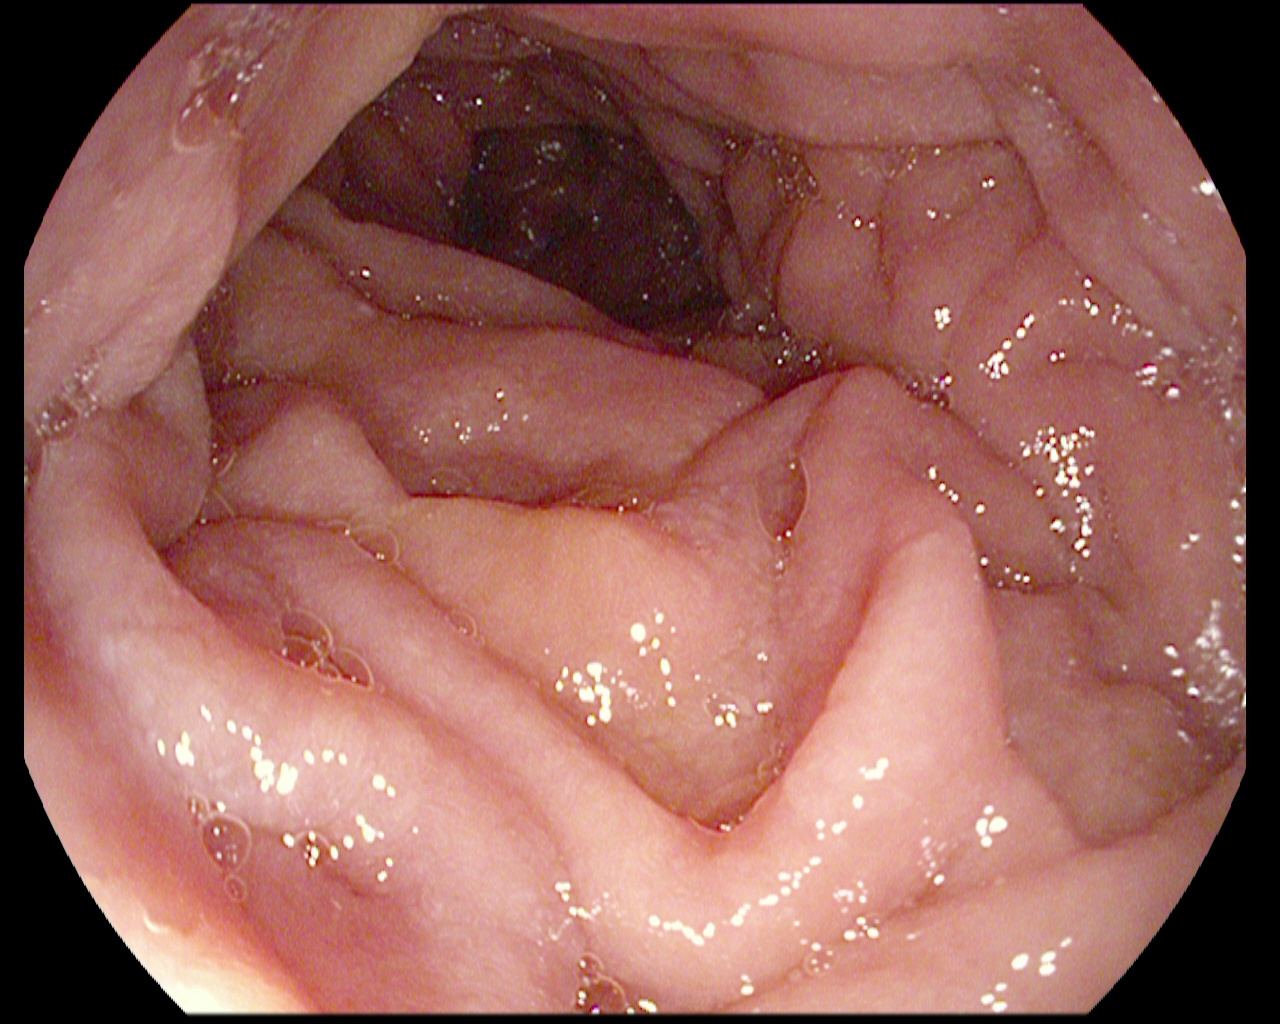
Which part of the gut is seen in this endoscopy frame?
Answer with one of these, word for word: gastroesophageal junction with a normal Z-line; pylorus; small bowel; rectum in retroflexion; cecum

small bowel